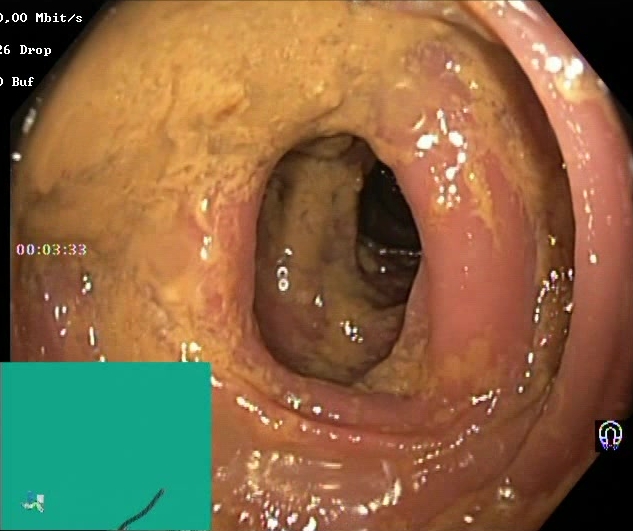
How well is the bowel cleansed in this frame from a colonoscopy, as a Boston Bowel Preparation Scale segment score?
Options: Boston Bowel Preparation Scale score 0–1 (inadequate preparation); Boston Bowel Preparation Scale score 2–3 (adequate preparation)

Boston Bowel Preparation Scale score 0–1 (inadequate preparation)